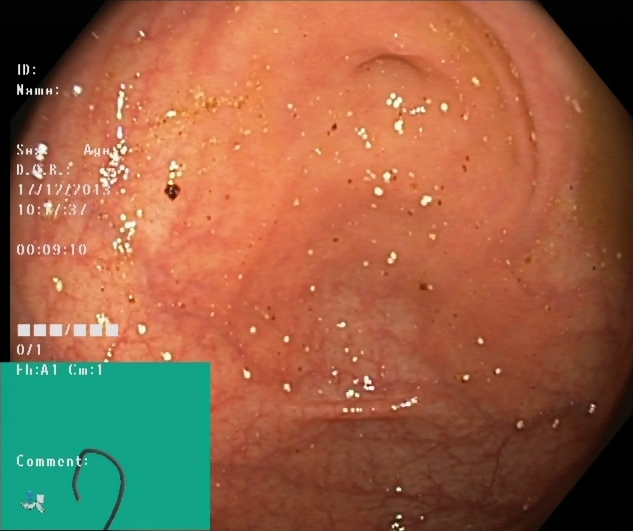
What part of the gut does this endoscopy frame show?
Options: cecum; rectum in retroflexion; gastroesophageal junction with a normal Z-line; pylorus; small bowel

cecum